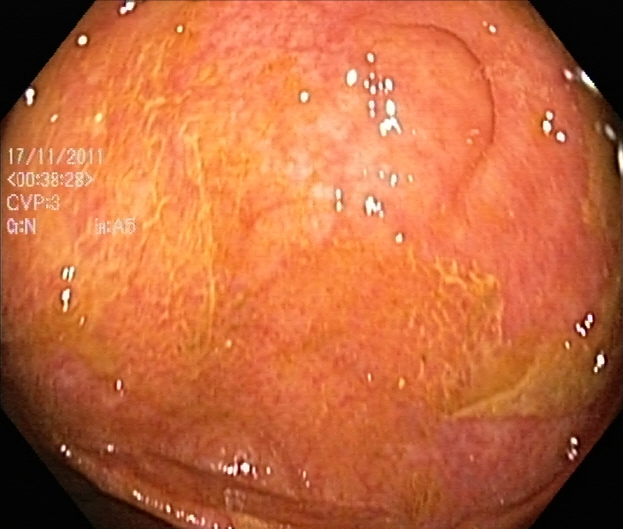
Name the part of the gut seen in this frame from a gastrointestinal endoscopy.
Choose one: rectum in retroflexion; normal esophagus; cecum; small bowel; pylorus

cecum